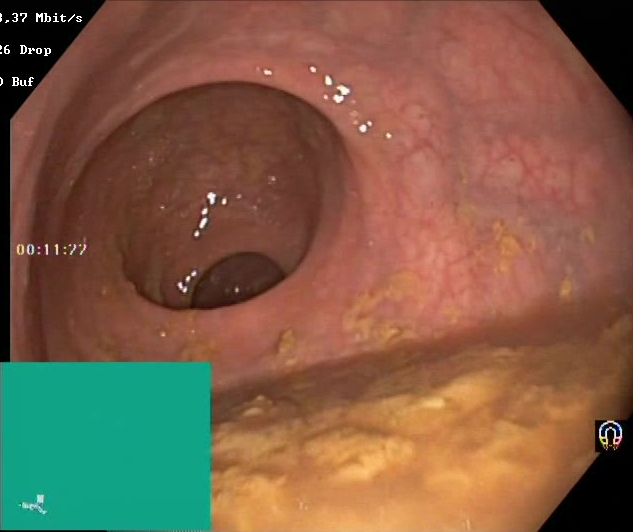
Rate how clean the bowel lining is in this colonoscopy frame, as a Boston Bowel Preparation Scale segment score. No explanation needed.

Boston Bowel Preparation Scale score 0–1 (inadequate preparation)